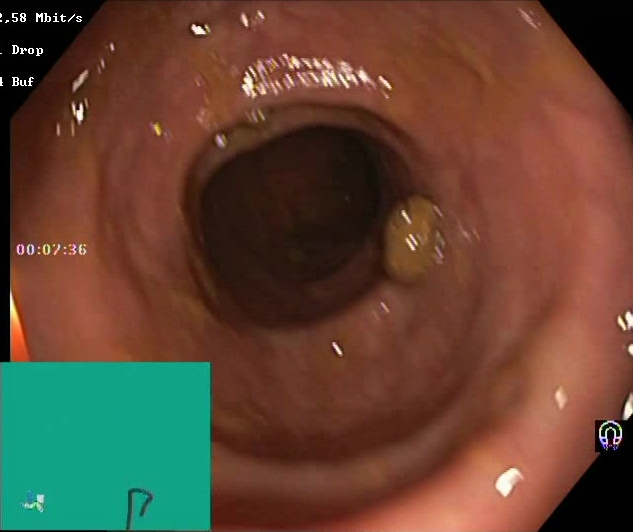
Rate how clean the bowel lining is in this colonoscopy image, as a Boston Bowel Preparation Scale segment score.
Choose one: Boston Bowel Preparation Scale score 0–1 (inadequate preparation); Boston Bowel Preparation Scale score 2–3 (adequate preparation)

Boston Bowel Preparation Scale score 2–3 (adequate preparation)